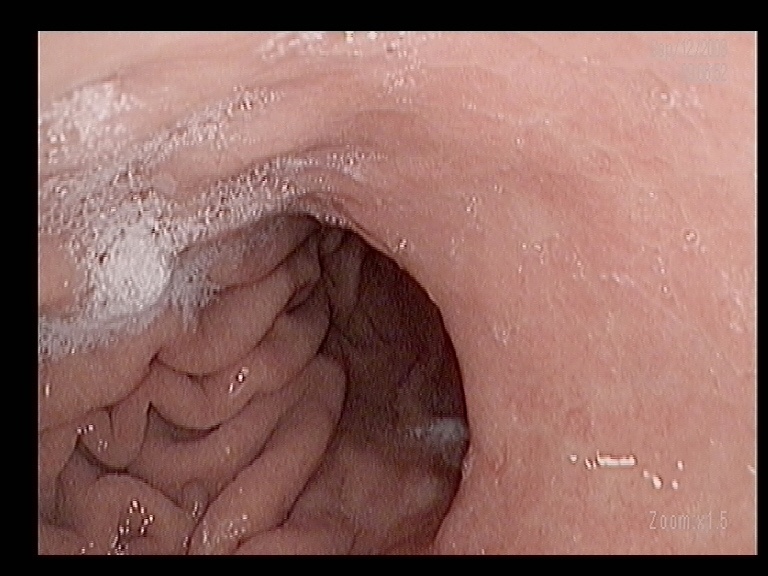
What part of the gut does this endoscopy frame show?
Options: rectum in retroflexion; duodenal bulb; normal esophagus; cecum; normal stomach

normal stomach